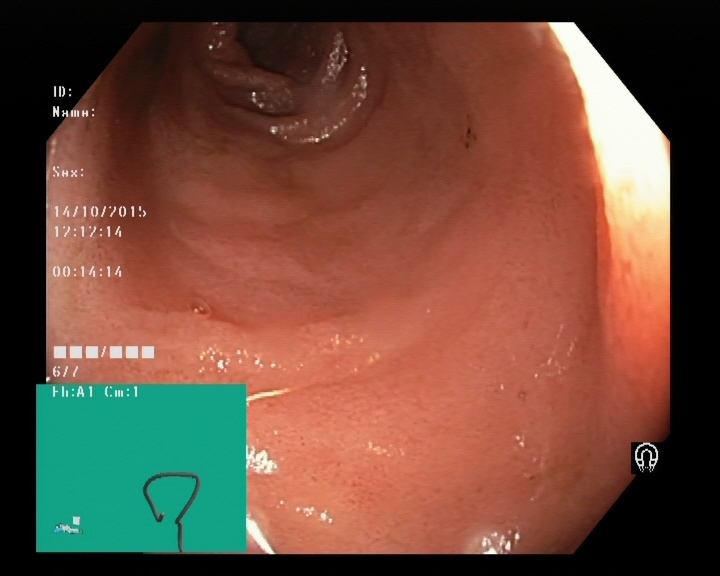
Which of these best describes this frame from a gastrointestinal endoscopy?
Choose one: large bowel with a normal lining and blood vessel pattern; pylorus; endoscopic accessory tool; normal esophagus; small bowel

large bowel with a normal lining and blood vessel pattern